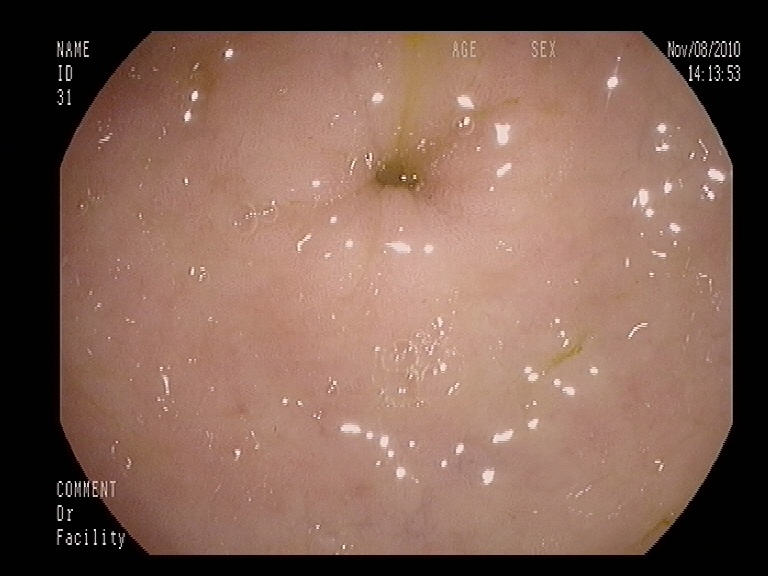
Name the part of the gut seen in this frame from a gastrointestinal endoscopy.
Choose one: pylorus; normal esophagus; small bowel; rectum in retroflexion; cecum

pylorus